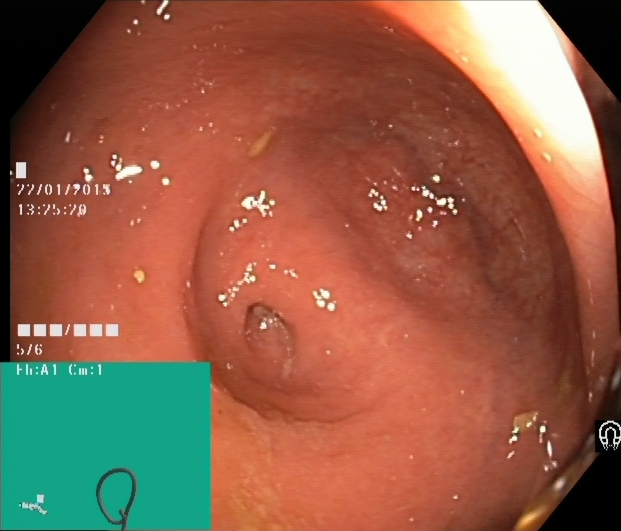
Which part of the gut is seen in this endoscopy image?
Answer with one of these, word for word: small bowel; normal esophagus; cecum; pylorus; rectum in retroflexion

cecum